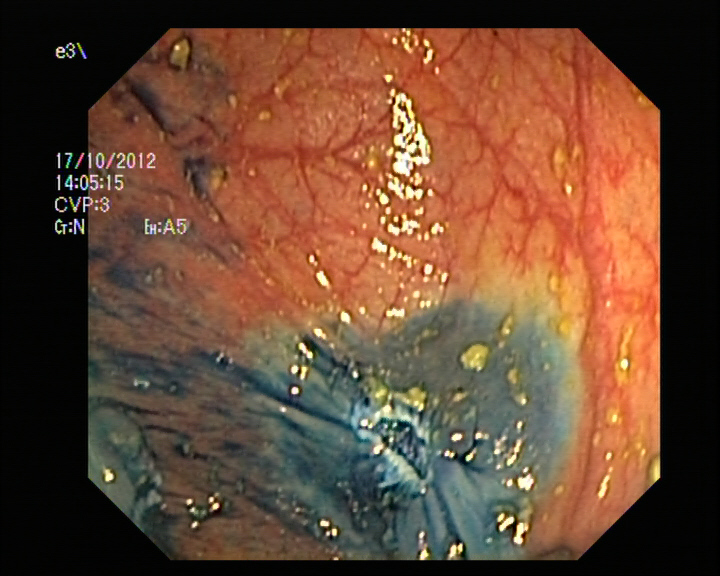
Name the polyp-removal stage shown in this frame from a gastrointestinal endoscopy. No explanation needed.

dyed resection margin (post-polypectomy)